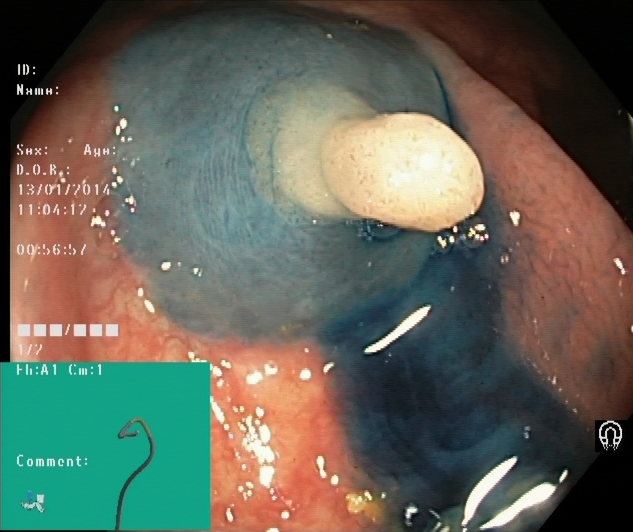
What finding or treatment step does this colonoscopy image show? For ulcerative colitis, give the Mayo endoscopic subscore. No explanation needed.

dyed and lifted polyp (pre-resection)